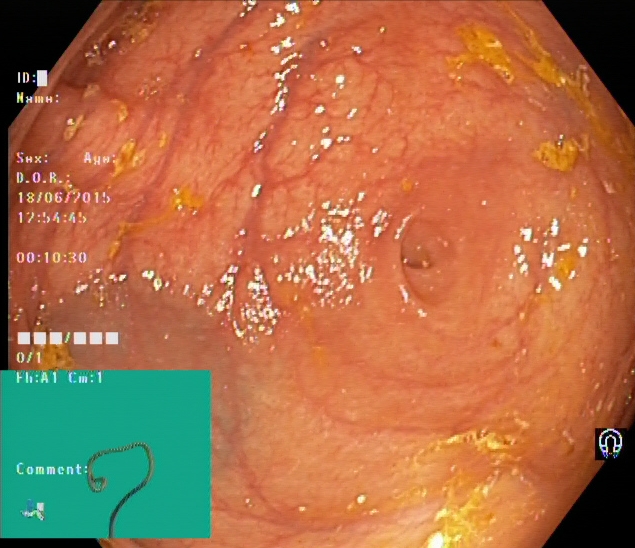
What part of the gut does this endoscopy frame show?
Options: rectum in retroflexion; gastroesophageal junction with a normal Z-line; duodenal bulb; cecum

cecum